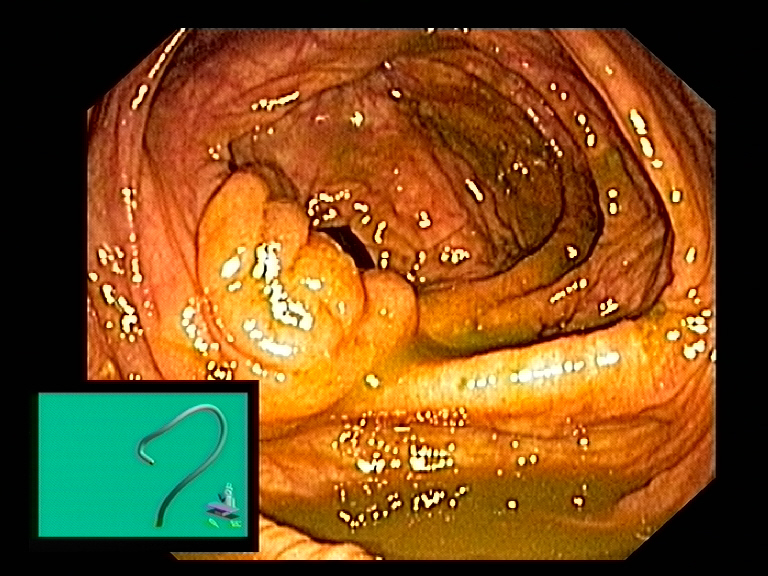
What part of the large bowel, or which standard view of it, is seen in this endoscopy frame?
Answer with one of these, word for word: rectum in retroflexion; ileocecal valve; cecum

ileocecal valve